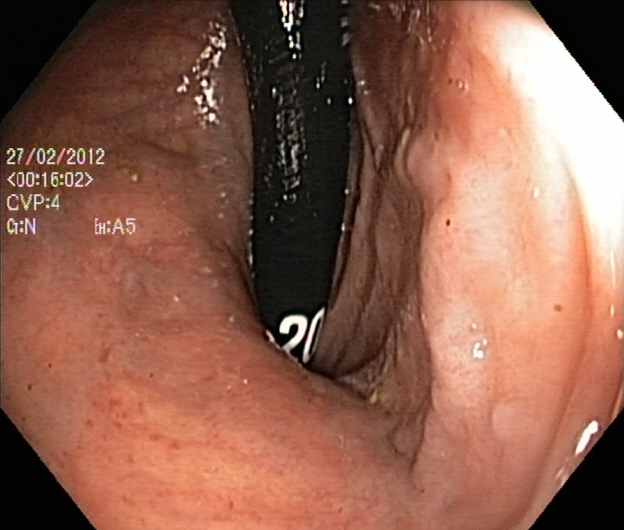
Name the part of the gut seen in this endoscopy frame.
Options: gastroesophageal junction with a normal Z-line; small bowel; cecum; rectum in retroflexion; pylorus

rectum in retroflexion